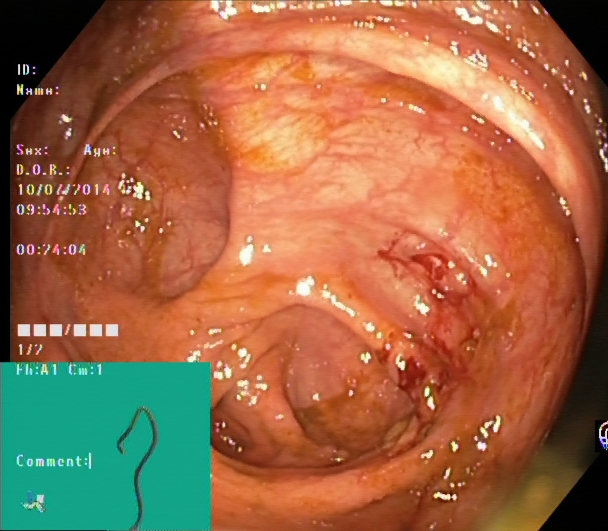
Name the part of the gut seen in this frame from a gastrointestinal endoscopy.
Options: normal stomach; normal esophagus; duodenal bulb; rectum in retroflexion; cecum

cecum